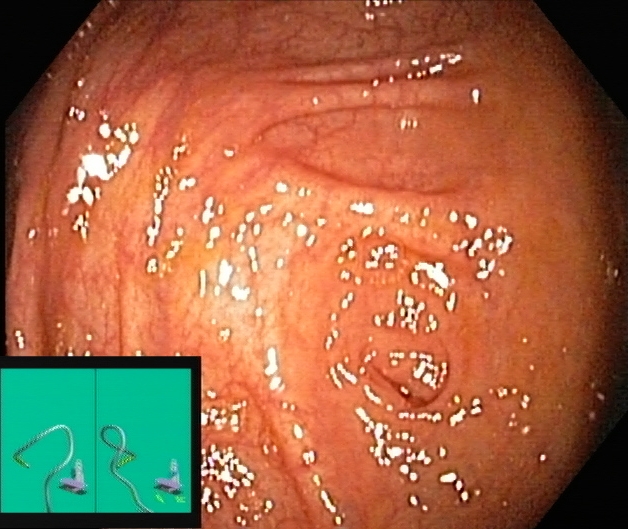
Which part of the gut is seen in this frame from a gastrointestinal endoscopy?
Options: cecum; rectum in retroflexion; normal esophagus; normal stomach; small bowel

cecum